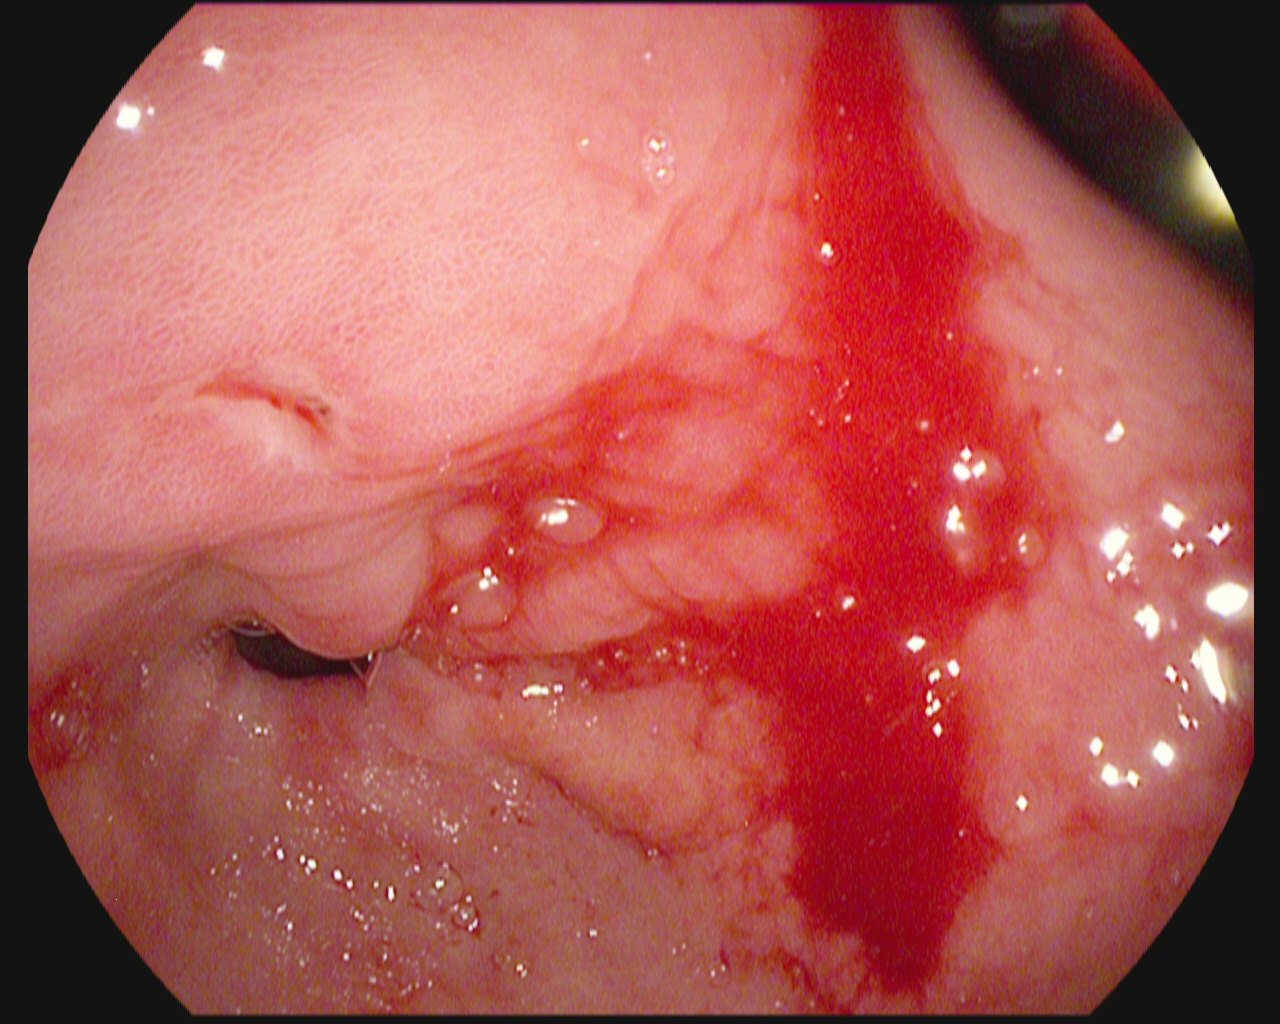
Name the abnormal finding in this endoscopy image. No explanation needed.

blood in the lumen